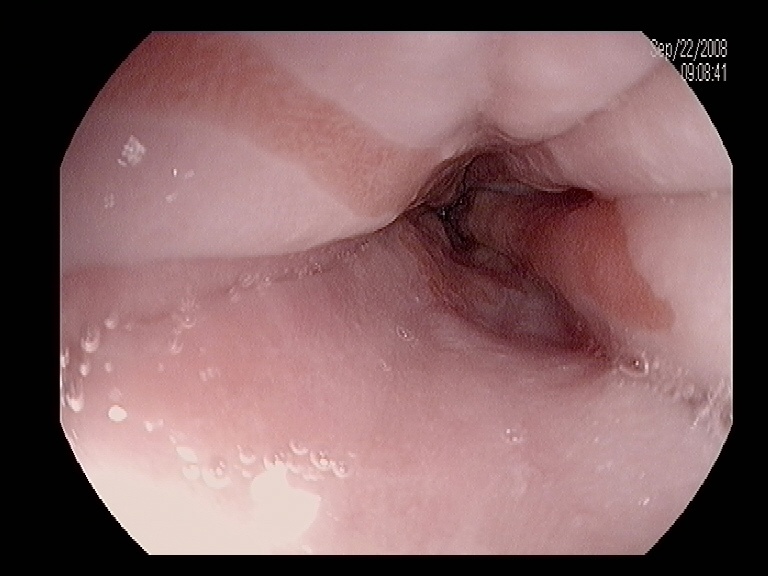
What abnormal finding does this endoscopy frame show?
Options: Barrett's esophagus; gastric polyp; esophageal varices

Barrett's esophagus